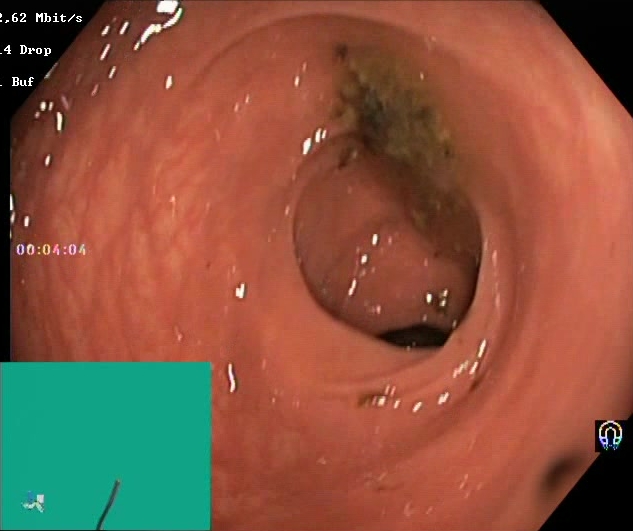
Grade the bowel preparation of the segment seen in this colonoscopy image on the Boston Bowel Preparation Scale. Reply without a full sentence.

Boston Bowel Preparation Scale score 0–1 (inadequate preparation)